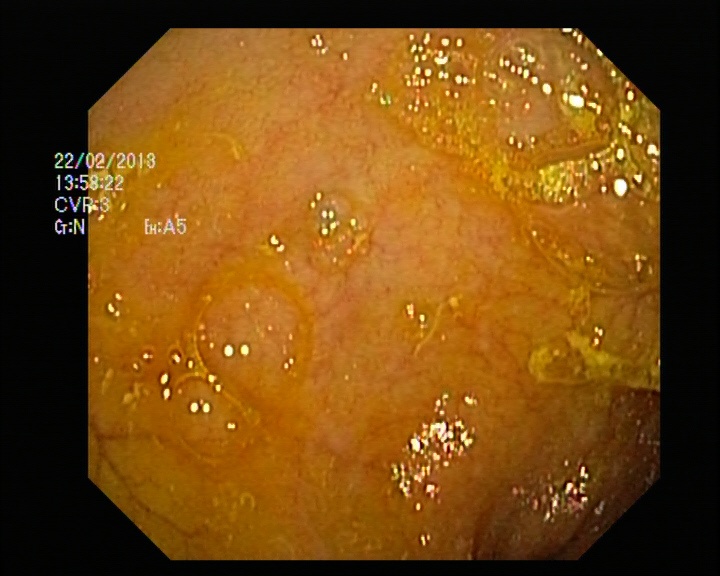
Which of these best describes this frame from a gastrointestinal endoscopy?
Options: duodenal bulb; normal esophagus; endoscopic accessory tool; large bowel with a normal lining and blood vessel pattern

duodenal bulb